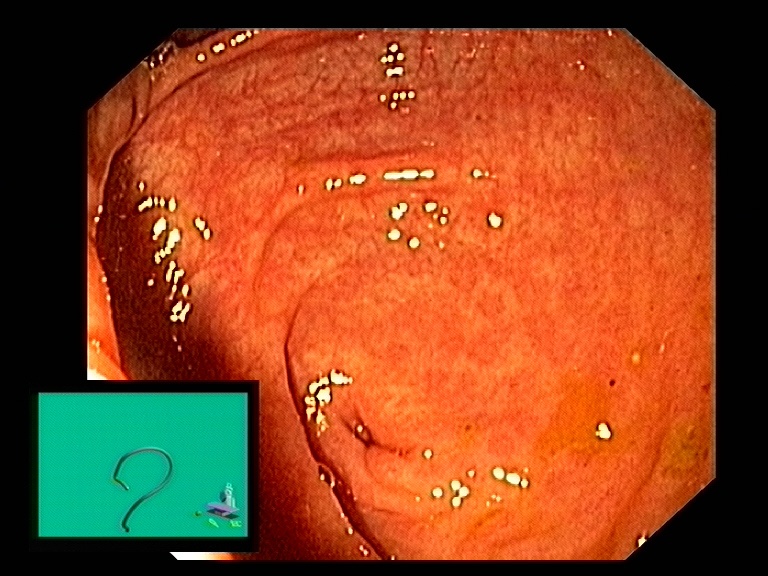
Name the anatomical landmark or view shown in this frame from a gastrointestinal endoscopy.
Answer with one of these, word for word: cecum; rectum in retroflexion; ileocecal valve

cecum